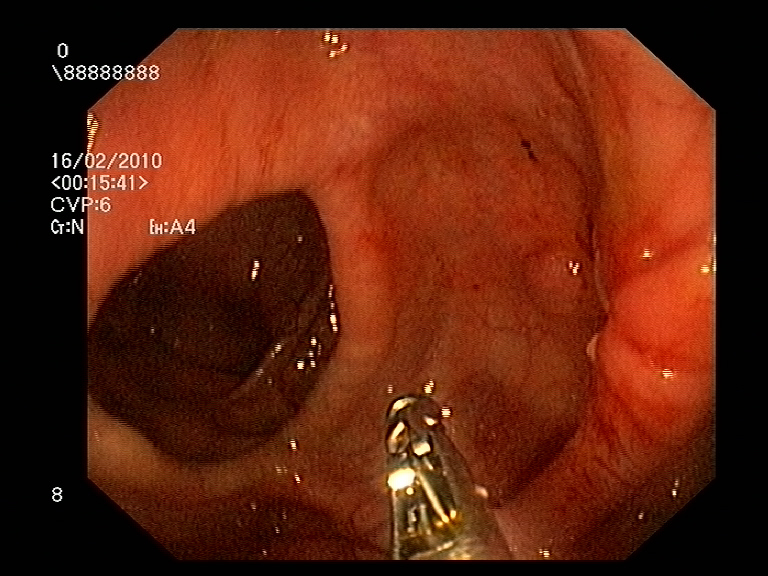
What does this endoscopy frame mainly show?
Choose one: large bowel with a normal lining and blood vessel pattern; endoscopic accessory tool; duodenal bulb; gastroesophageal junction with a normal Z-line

endoscopic accessory tool